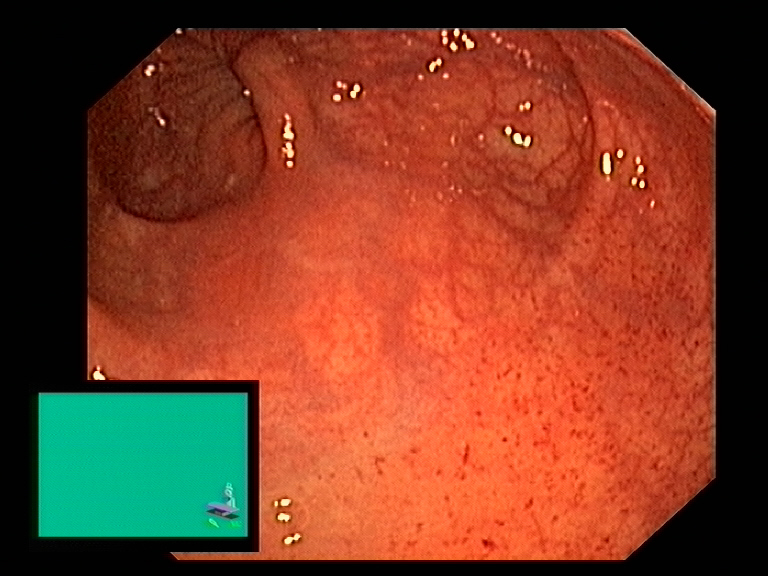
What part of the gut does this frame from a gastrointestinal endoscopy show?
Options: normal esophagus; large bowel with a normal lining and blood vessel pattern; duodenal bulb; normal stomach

large bowel with a normal lining and blood vessel pattern